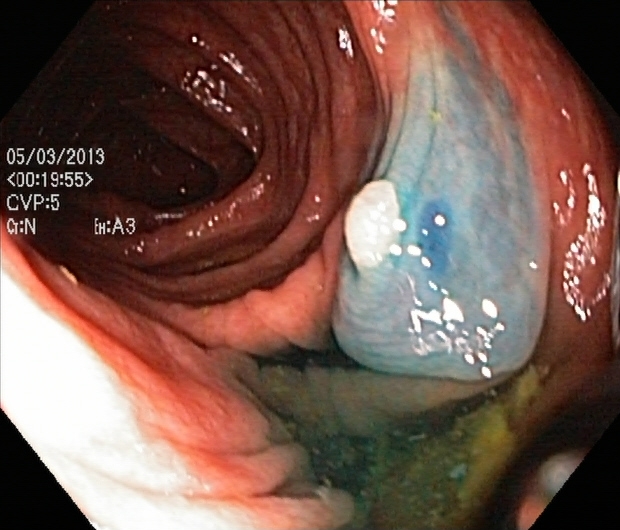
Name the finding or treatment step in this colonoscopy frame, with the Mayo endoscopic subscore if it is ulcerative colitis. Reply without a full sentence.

dyed and lifted polyp (pre-resection)